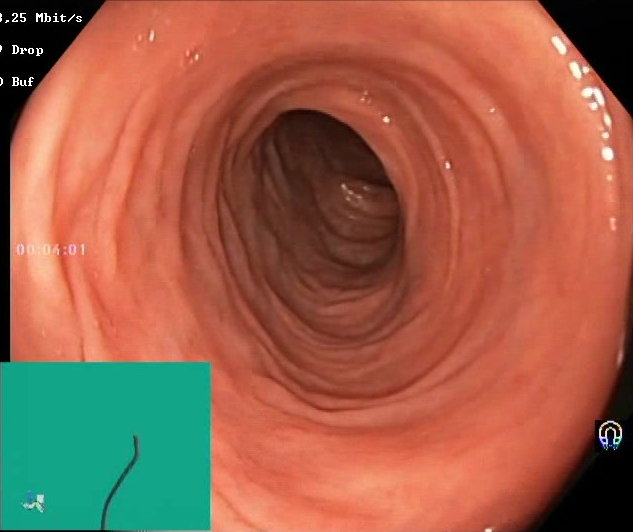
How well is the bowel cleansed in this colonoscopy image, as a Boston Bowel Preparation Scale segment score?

Boston Bowel Preparation Scale score 2–3 (adequate preparation)